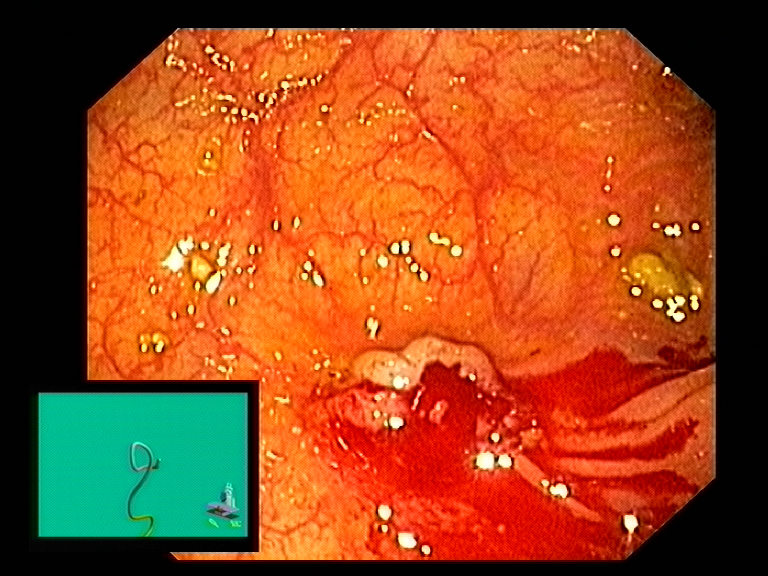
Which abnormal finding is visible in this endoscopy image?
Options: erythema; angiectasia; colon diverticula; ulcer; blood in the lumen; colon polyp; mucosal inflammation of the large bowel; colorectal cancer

blood in the lumen